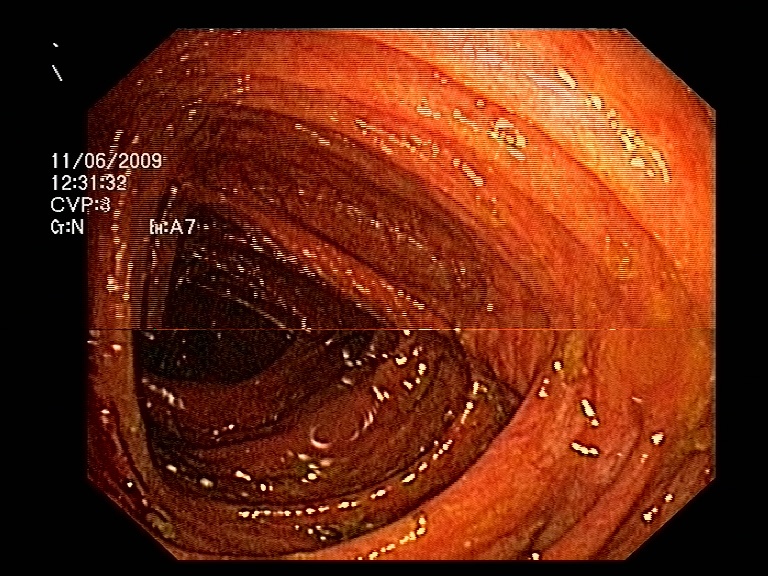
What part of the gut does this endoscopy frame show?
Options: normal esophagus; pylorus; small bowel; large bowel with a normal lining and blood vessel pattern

large bowel with a normal lining and blood vessel pattern